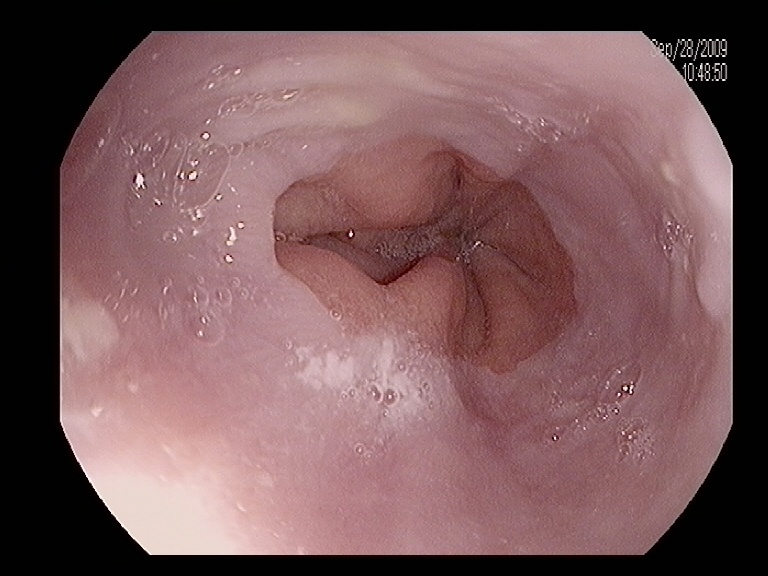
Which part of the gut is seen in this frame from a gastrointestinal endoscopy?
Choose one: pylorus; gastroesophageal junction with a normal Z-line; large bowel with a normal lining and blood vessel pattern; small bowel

gastroesophageal junction with a normal Z-line